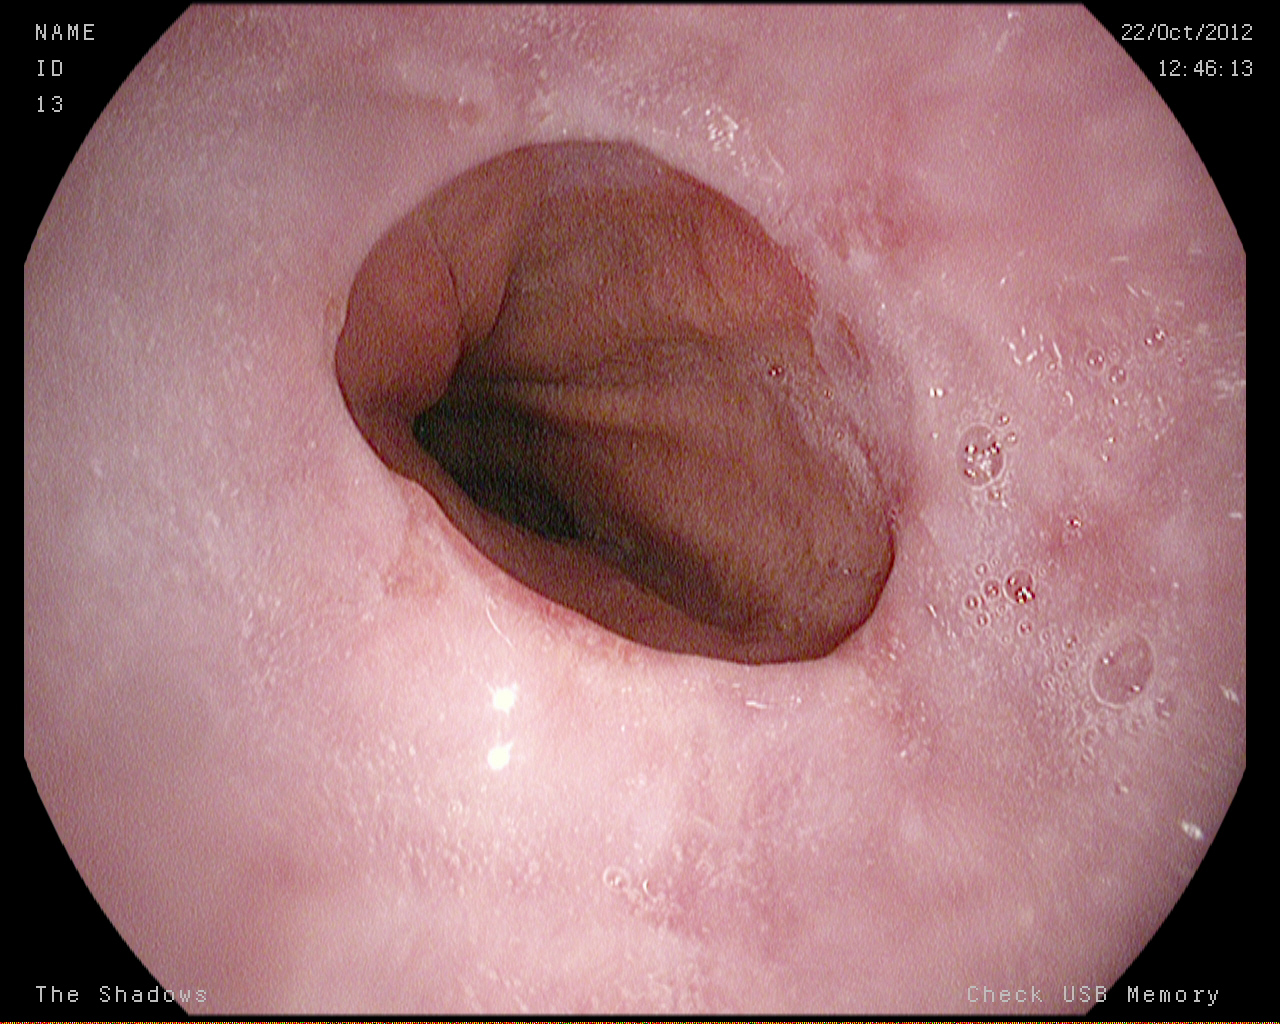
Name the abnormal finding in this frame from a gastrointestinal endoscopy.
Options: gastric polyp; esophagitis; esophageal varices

esophagitis